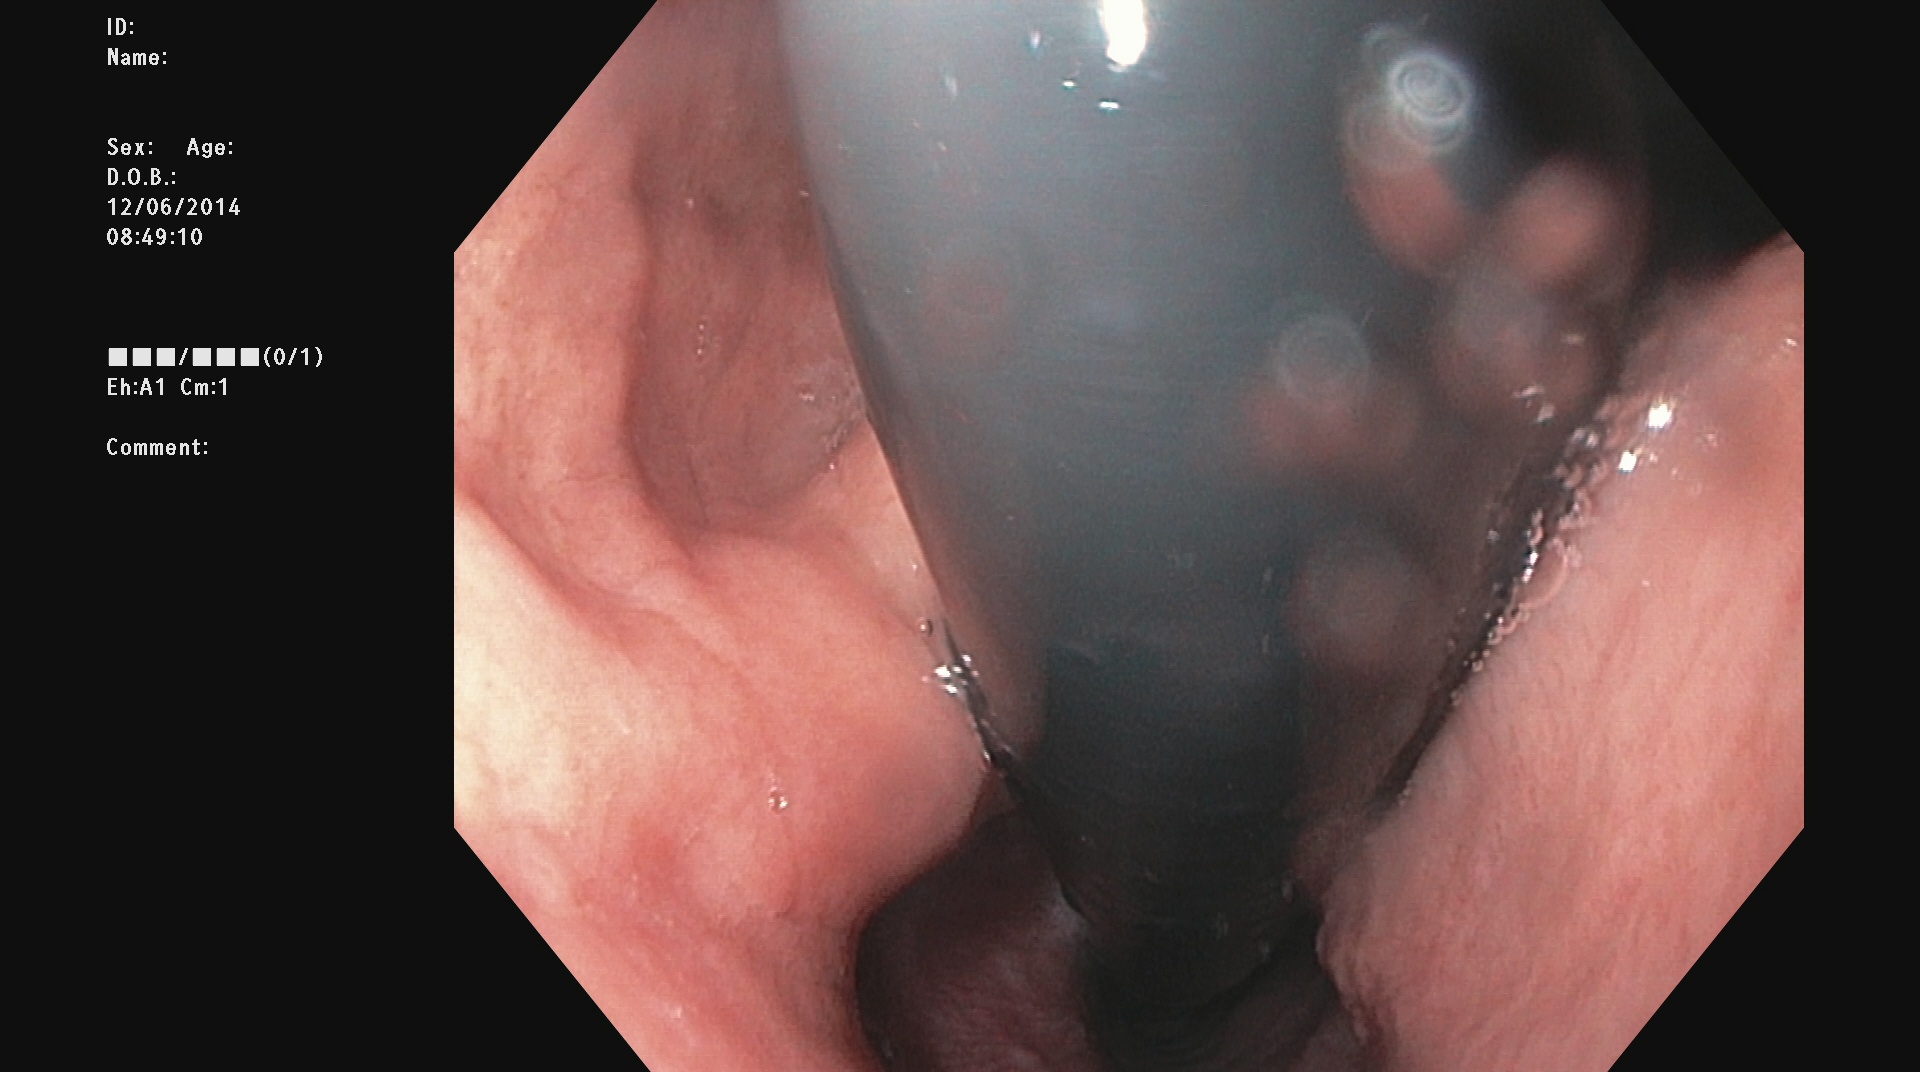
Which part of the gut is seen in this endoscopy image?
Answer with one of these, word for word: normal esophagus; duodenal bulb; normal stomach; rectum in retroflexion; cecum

normal stomach